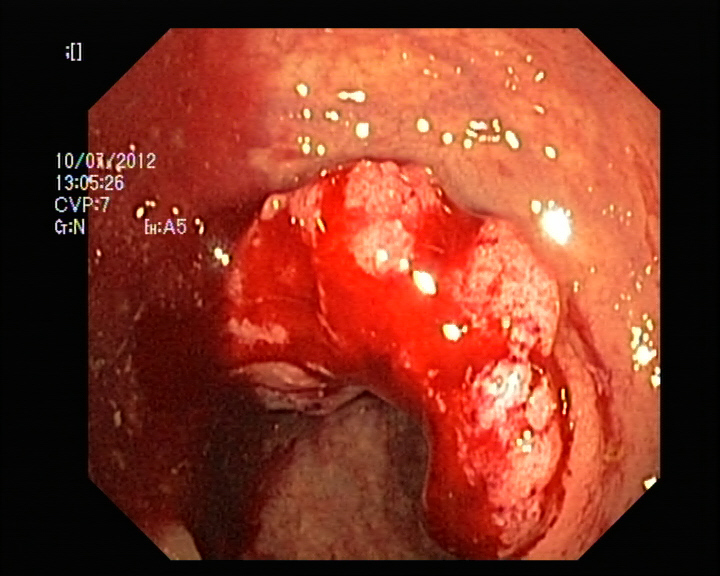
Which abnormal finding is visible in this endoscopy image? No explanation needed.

colorectal cancer